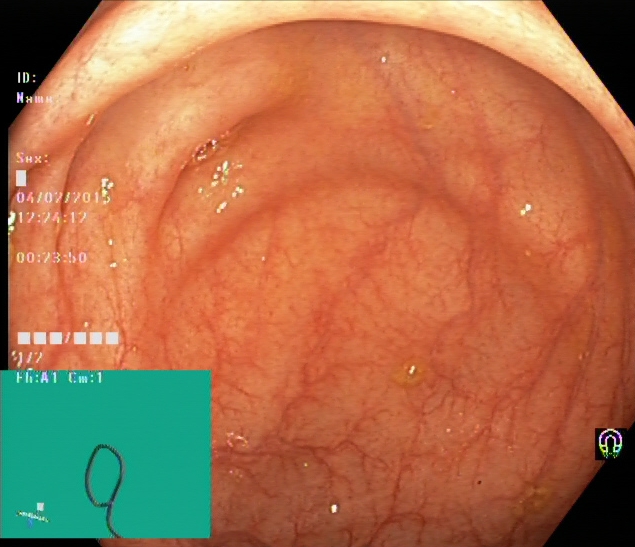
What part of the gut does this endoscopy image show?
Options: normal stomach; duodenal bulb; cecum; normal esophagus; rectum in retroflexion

cecum